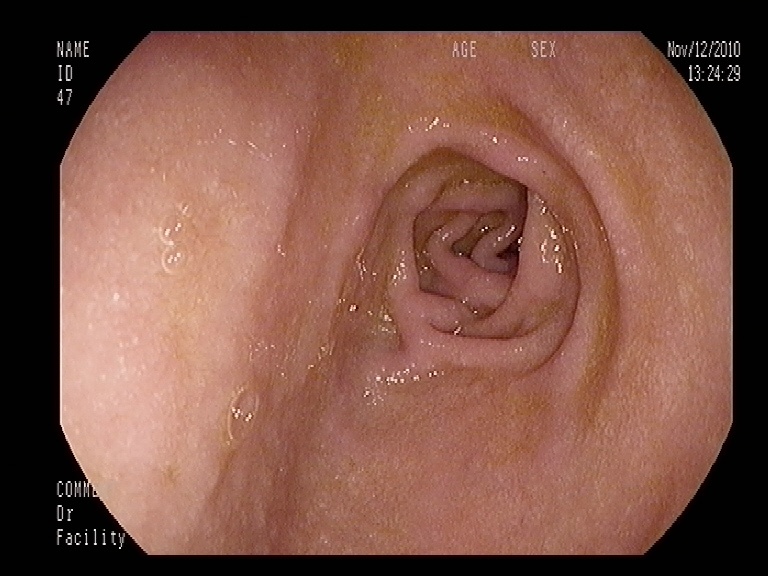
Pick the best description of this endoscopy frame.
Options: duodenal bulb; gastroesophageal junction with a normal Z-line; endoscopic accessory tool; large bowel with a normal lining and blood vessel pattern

duodenal bulb